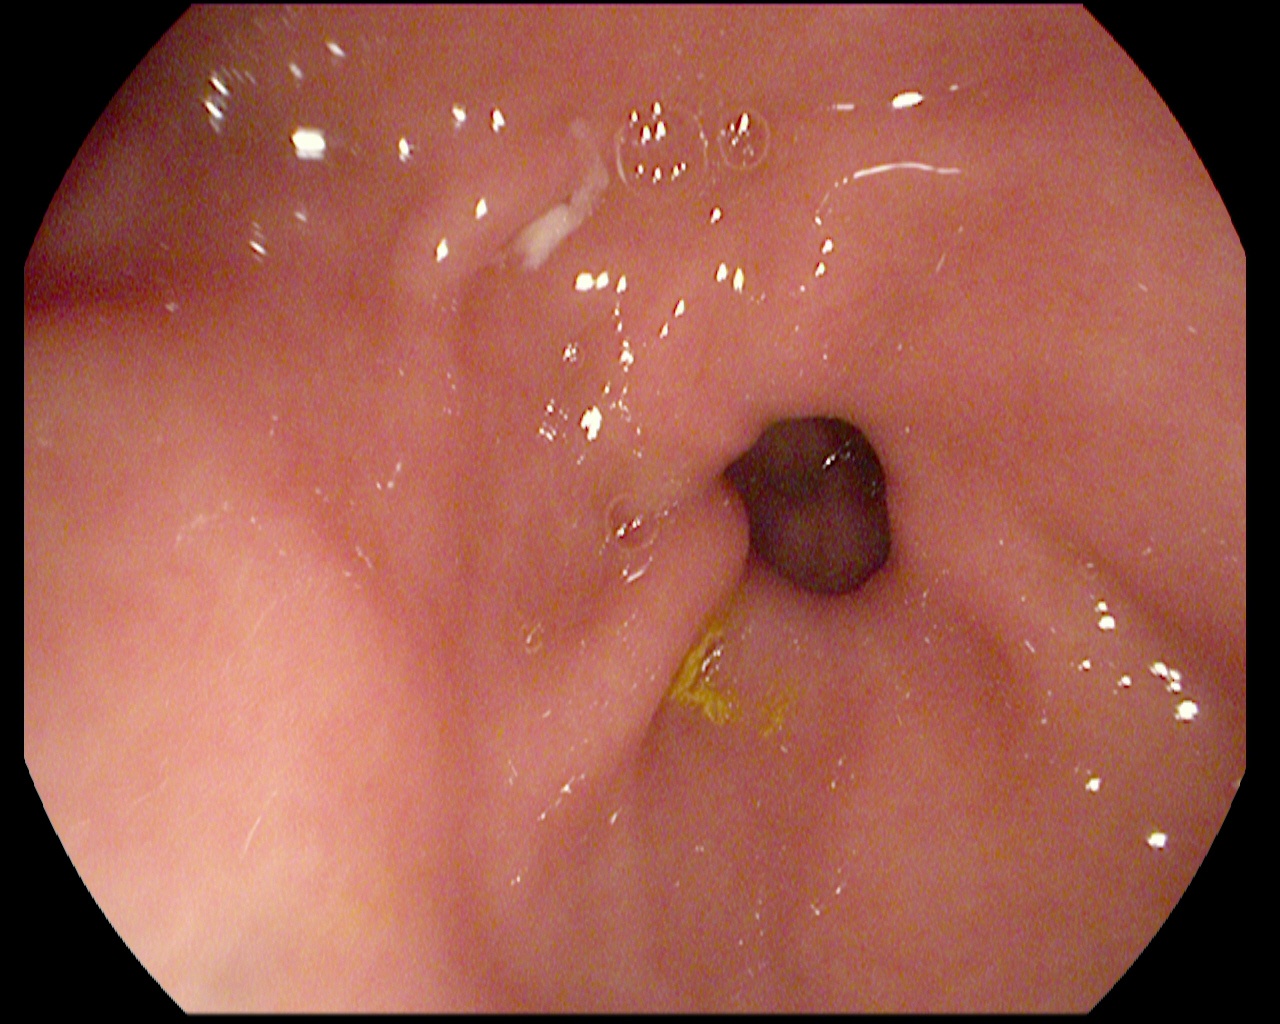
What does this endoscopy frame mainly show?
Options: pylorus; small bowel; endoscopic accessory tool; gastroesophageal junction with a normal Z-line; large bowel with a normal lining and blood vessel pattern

pylorus